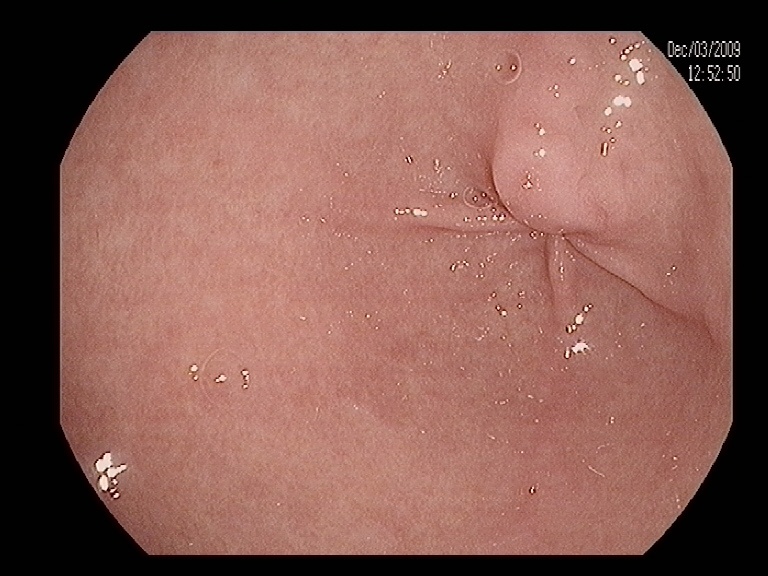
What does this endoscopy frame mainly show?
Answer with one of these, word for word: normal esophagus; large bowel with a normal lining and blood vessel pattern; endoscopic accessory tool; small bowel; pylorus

pylorus